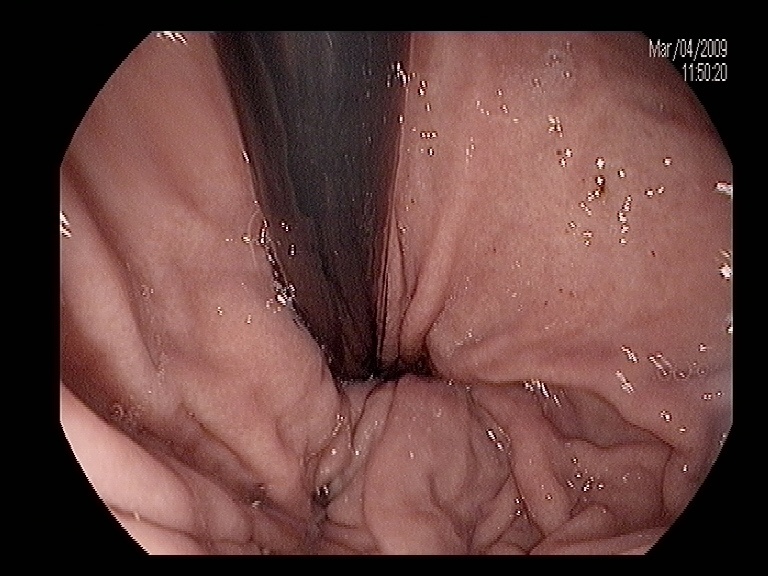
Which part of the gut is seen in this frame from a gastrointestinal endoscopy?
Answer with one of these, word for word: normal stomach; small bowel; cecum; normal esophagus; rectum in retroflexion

normal stomach